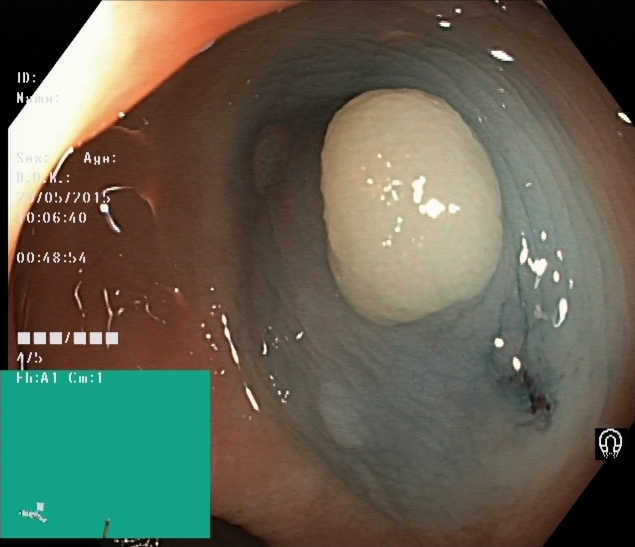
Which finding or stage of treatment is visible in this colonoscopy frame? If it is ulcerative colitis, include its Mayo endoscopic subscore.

dyed and lifted polyp (pre-resection)